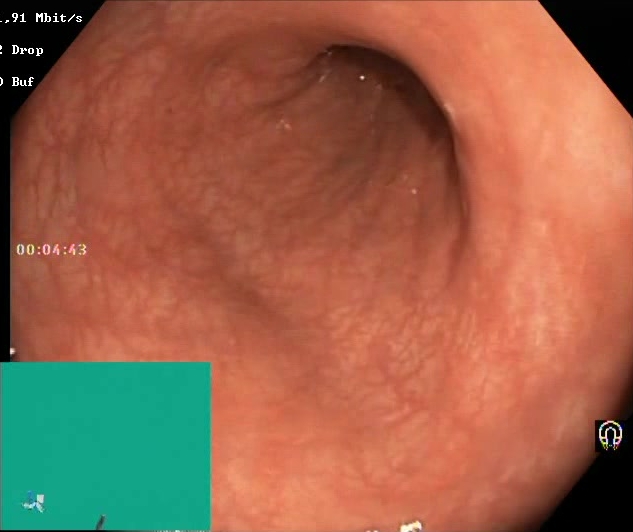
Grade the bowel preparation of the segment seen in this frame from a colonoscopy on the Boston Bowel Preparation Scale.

Boston Bowel Preparation Scale score 2–3 (adequate preparation)